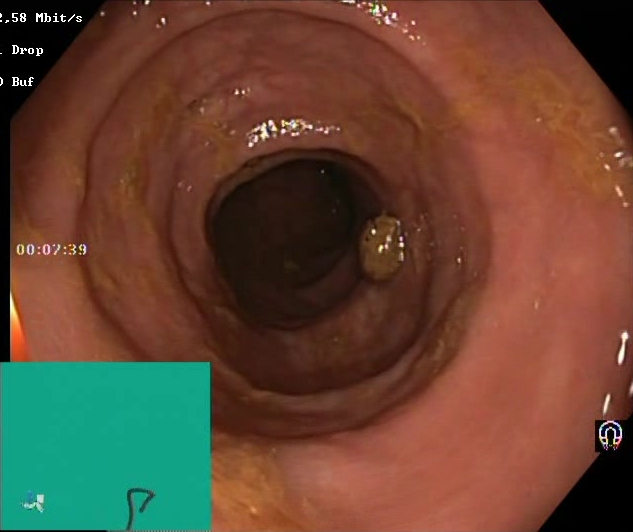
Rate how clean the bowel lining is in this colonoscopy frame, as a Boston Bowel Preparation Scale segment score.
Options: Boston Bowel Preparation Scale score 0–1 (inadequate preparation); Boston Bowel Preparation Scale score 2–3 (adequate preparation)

Boston Bowel Preparation Scale score 2–3 (adequate preparation)